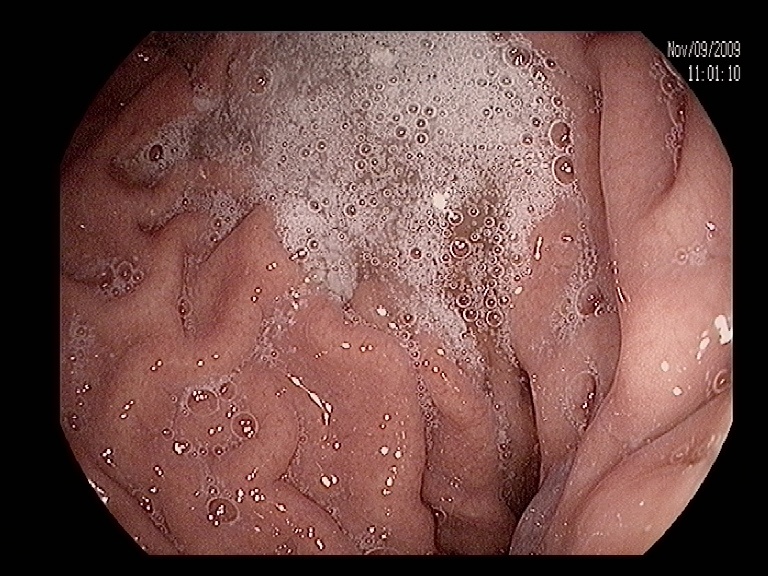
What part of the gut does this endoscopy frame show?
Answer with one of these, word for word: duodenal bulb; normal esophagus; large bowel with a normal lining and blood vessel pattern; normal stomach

normal stomach